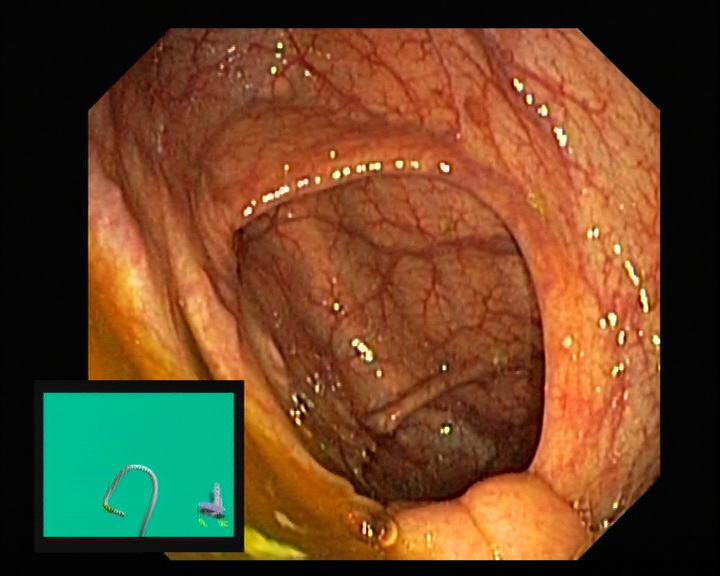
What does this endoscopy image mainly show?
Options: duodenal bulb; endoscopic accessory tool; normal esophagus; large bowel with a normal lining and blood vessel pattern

large bowel with a normal lining and blood vessel pattern